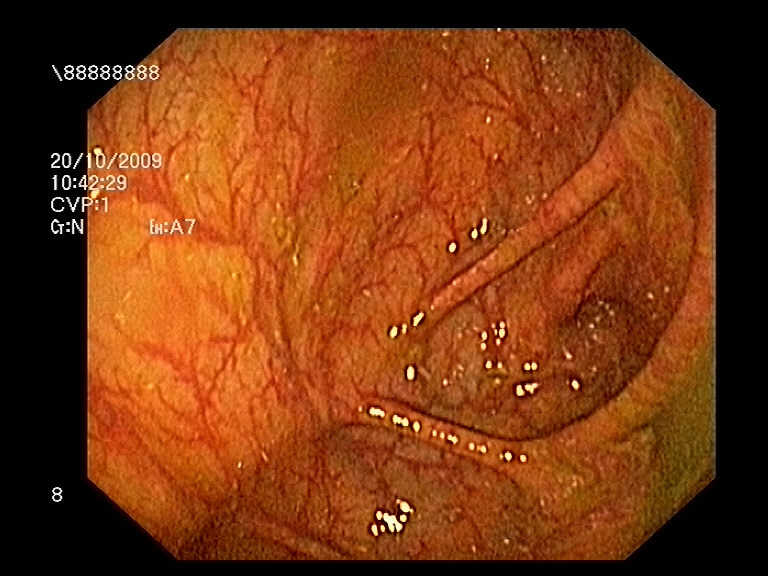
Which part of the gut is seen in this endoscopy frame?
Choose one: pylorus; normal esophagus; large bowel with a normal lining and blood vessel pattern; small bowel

large bowel with a normal lining and blood vessel pattern